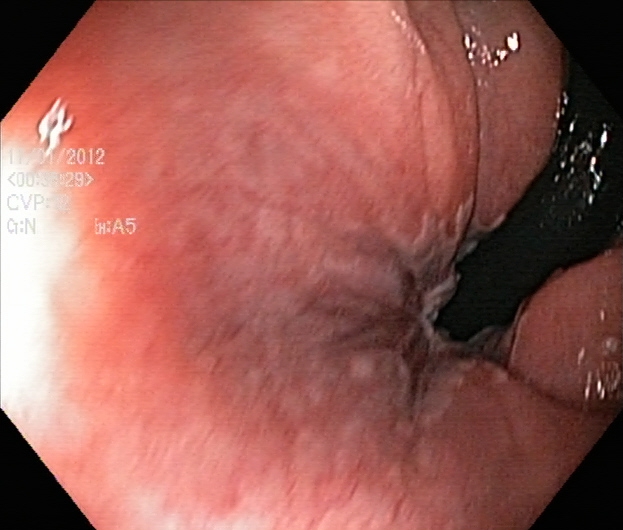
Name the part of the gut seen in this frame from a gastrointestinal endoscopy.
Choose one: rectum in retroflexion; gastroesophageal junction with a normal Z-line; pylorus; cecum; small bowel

rectum in retroflexion